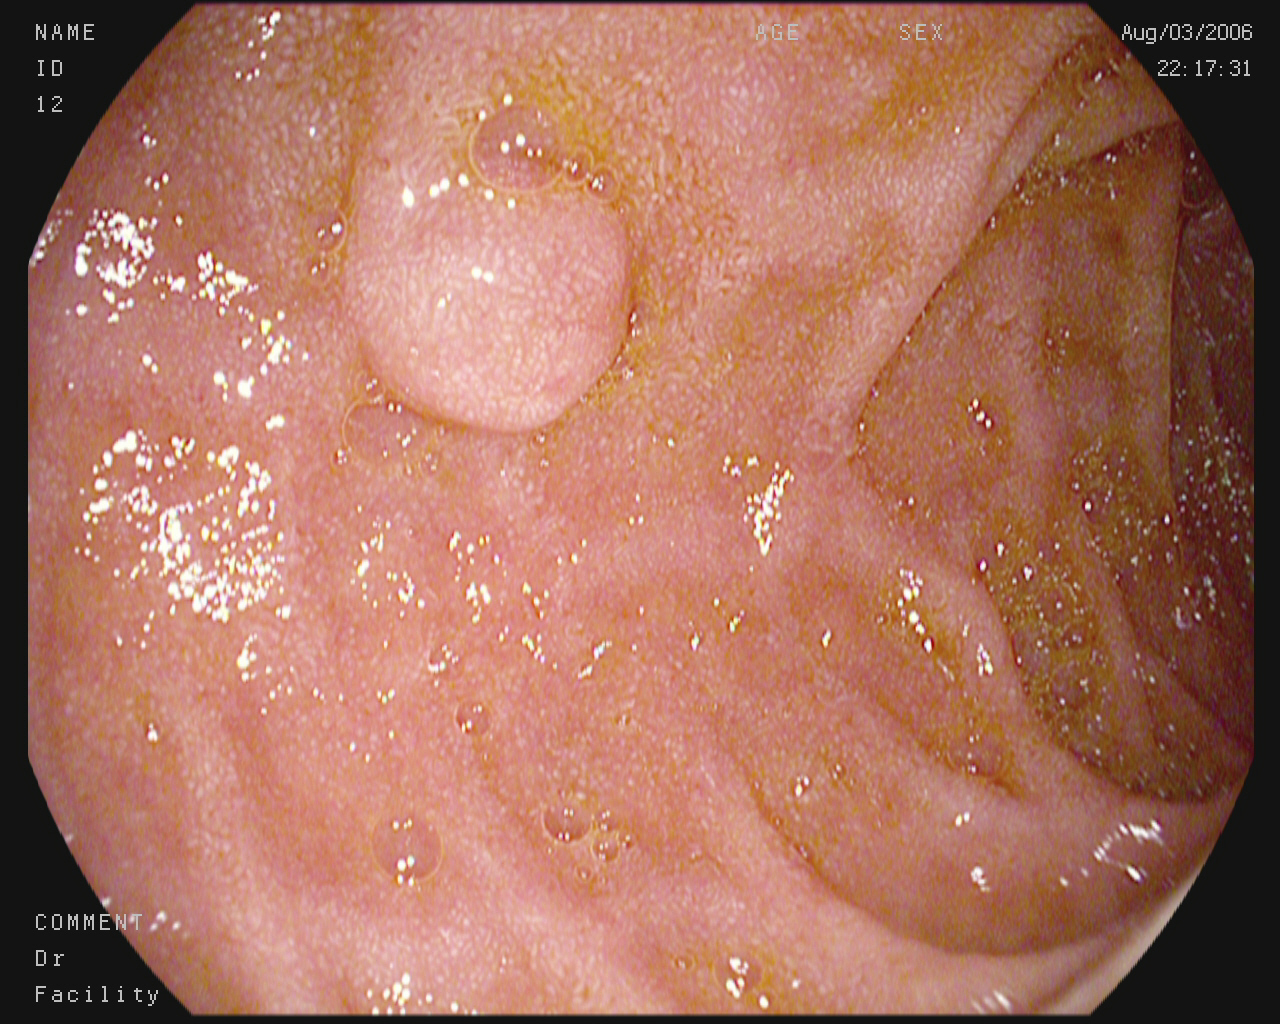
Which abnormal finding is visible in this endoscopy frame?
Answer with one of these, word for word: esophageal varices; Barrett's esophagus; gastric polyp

gastric polyp